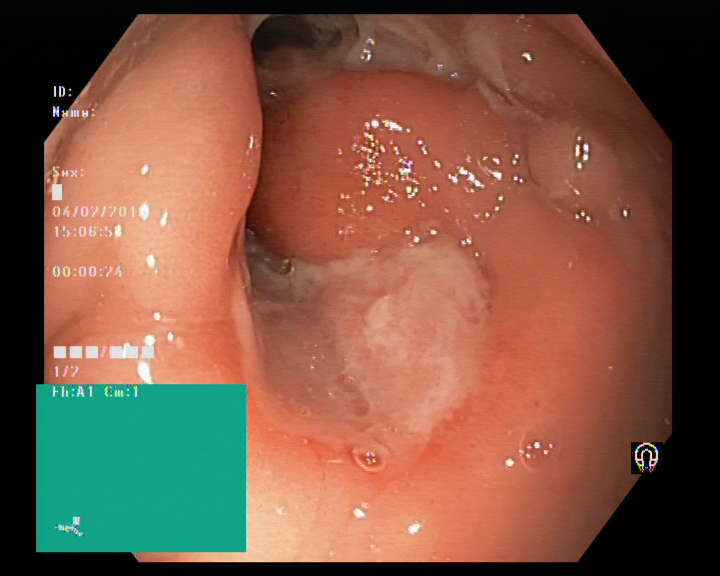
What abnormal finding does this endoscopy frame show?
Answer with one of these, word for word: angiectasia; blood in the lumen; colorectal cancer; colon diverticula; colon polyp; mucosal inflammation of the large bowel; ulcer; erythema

colorectal cancer